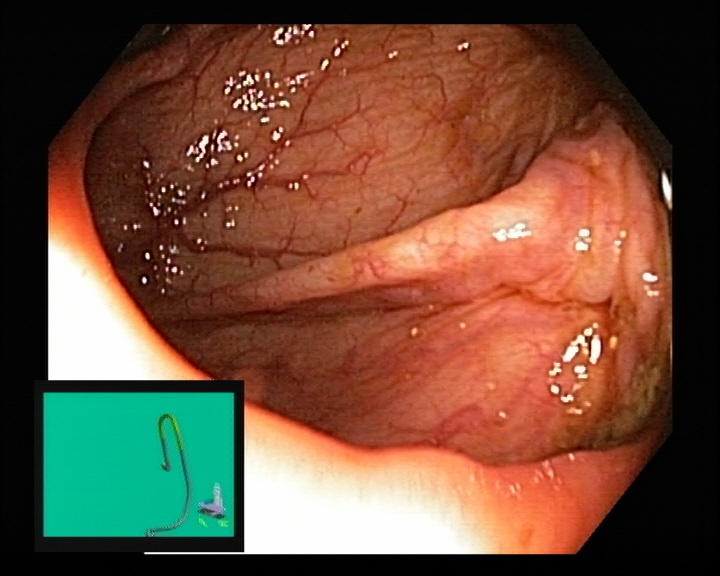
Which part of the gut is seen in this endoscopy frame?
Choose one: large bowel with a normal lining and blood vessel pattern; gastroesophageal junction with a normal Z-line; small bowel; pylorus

large bowel with a normal lining and blood vessel pattern